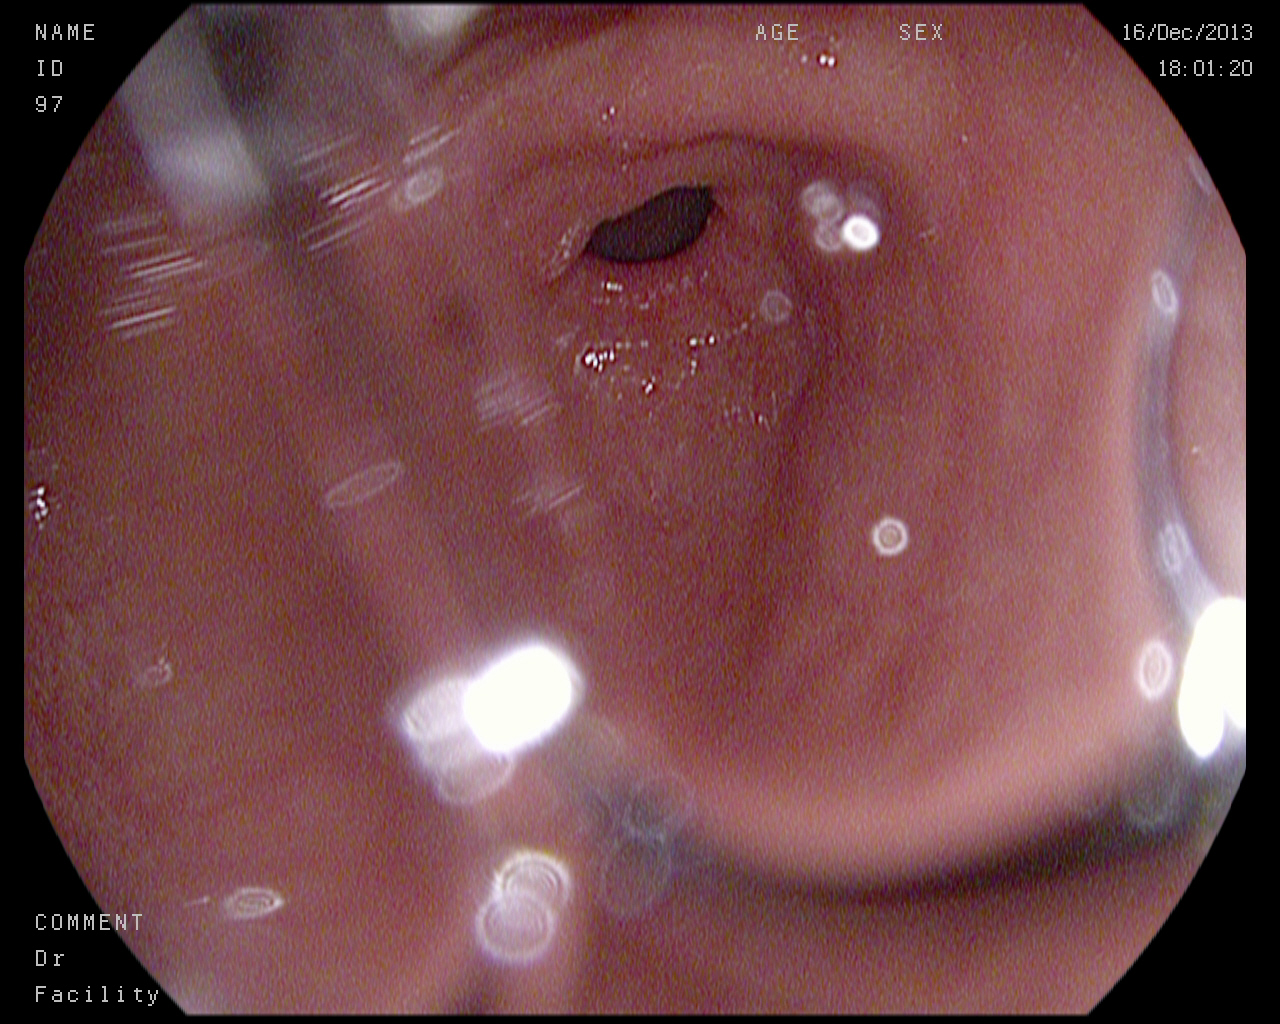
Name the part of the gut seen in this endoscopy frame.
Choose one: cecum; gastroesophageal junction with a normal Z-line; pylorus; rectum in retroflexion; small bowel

pylorus